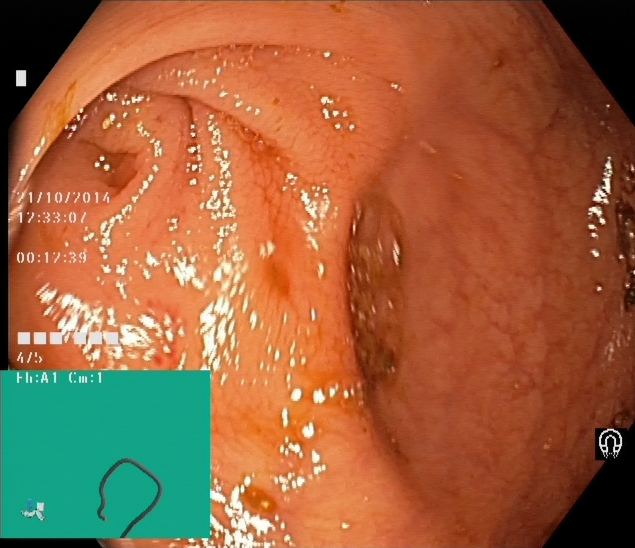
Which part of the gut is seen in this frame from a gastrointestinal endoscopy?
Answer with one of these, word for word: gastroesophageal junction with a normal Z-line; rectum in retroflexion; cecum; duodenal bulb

cecum